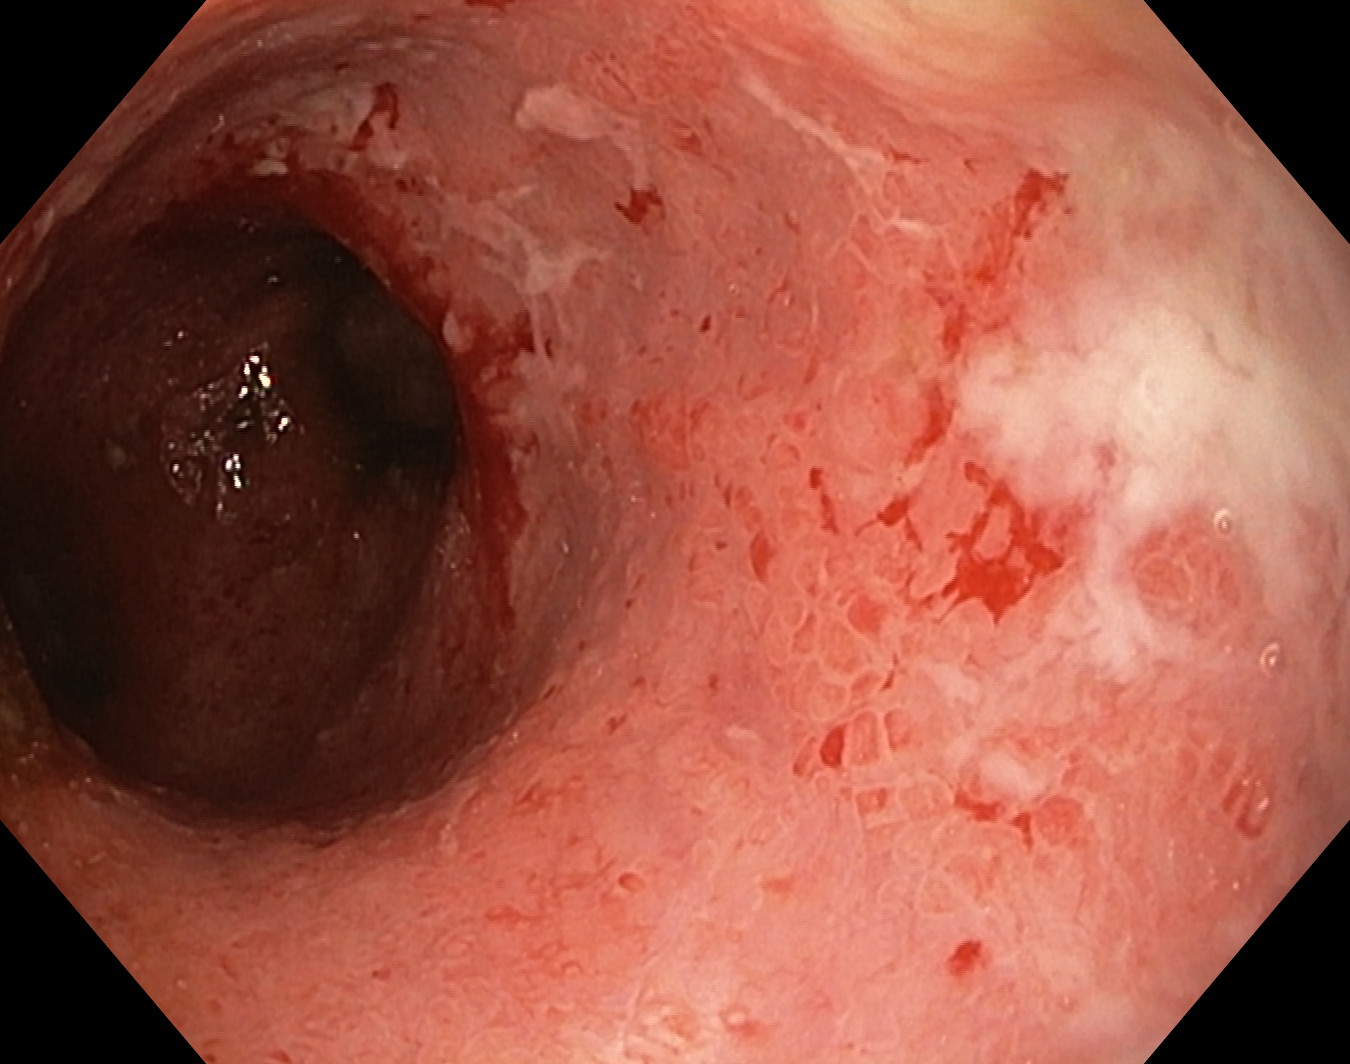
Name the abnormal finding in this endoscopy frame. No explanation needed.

mucosal inflammation of the large bowel